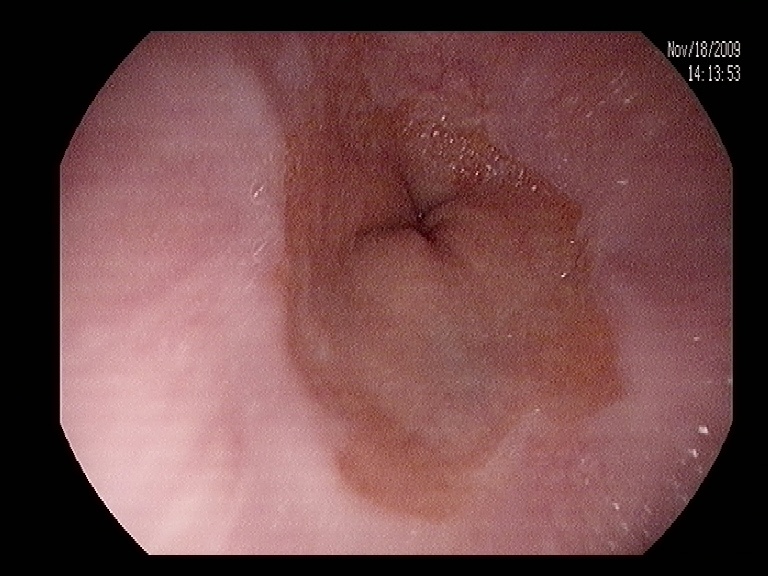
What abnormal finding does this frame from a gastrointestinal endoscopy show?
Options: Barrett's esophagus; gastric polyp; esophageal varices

Barrett's esophagus